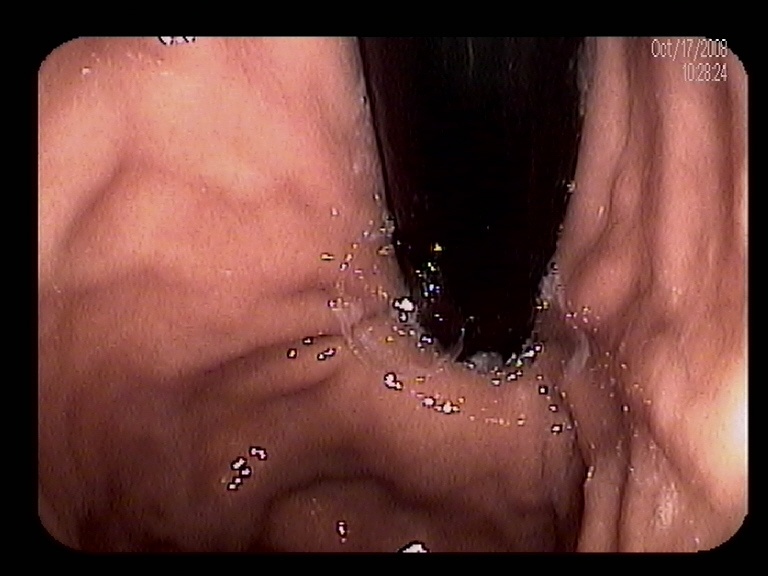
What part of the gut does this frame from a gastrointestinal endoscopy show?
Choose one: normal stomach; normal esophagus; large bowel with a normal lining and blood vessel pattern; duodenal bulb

normal stomach